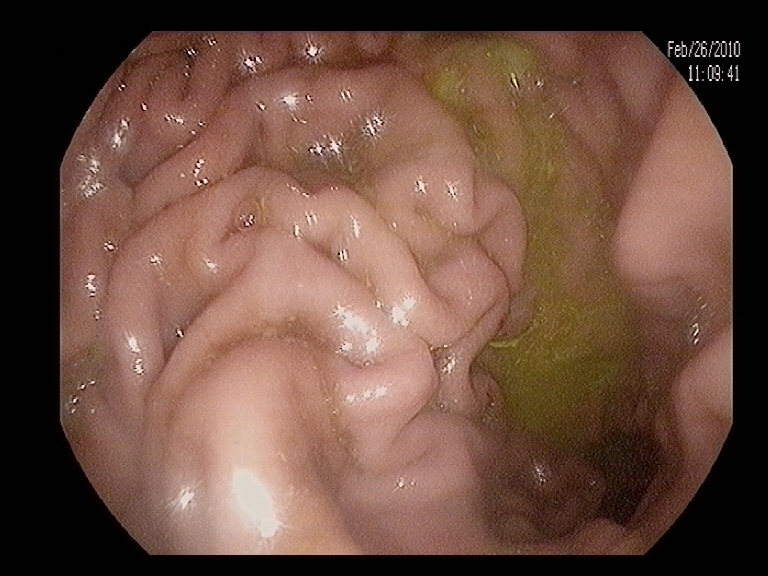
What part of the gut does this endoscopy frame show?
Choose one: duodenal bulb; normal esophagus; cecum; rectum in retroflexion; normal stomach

normal stomach